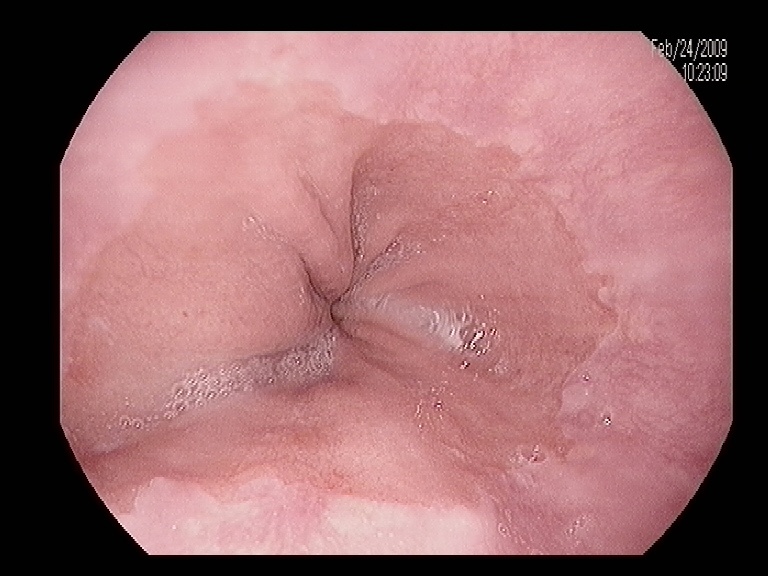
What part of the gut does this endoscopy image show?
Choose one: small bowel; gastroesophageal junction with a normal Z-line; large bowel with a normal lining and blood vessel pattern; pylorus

gastroesophageal junction with a normal Z-line